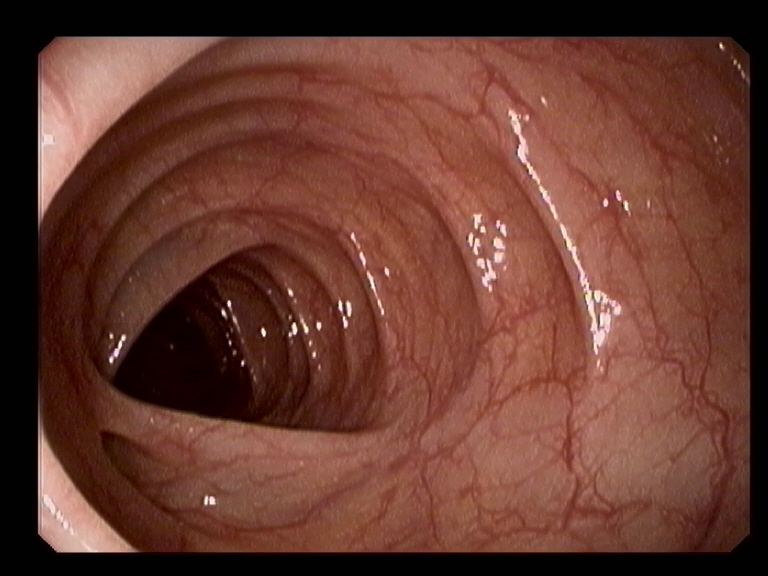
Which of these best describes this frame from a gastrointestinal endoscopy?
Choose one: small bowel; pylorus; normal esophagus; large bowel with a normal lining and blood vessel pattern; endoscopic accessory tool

large bowel with a normal lining and blood vessel pattern